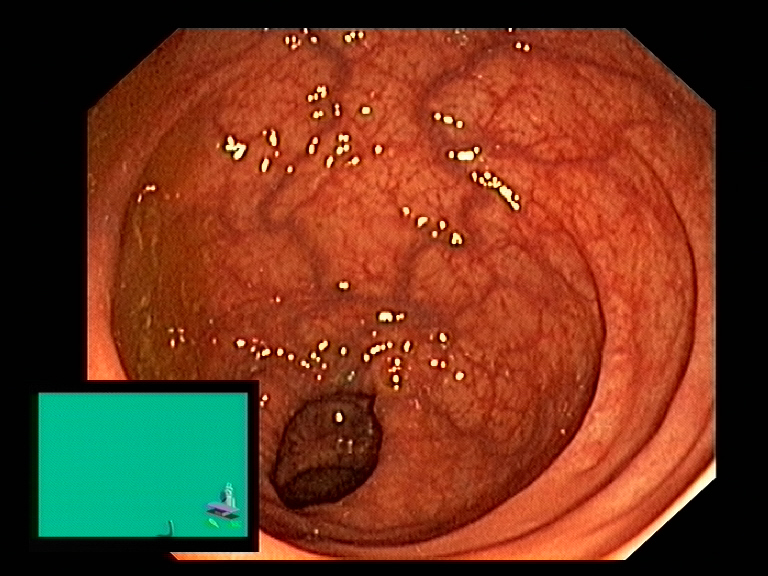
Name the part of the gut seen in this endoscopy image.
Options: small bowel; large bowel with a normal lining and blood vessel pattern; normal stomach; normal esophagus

large bowel with a normal lining and blood vessel pattern